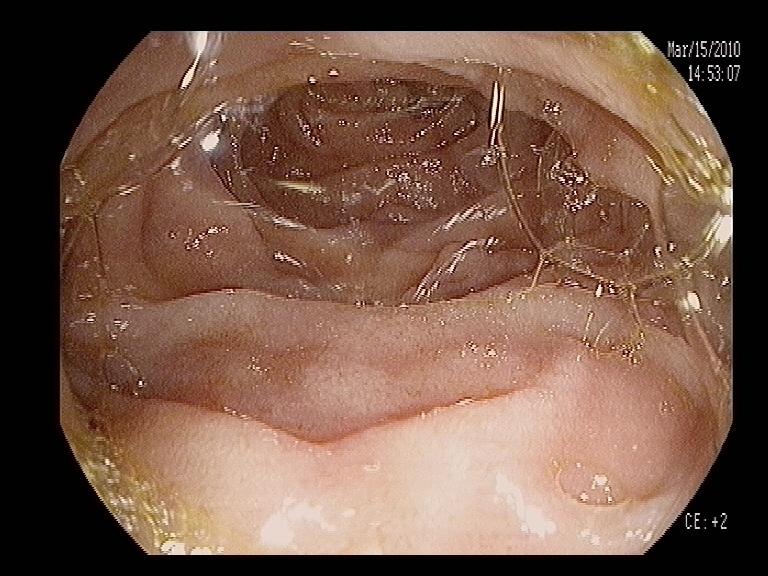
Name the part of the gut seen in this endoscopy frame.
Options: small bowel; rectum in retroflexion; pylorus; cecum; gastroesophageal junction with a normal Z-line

small bowel